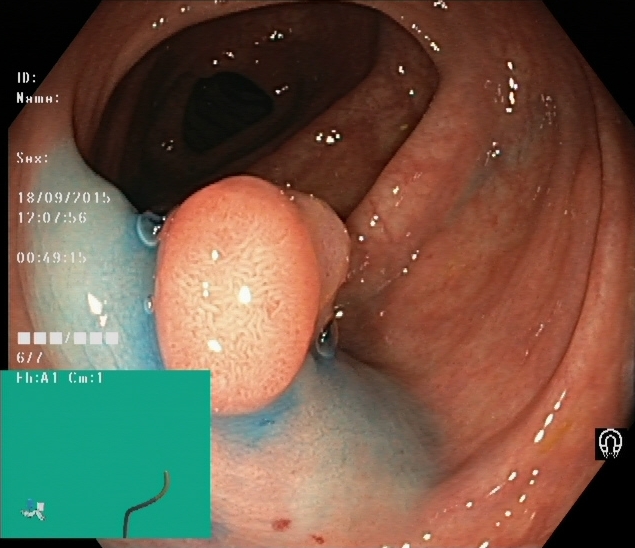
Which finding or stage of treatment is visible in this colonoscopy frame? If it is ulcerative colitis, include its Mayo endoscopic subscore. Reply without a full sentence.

dyed and lifted polyp (pre-resection)